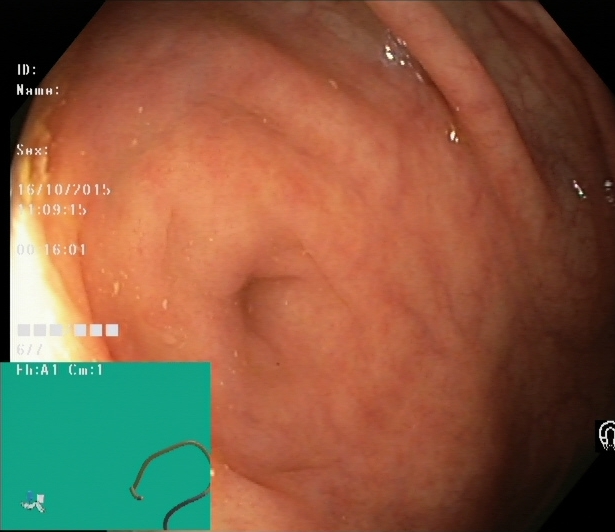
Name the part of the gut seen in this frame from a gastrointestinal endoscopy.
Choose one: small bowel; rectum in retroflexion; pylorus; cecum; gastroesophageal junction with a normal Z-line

cecum